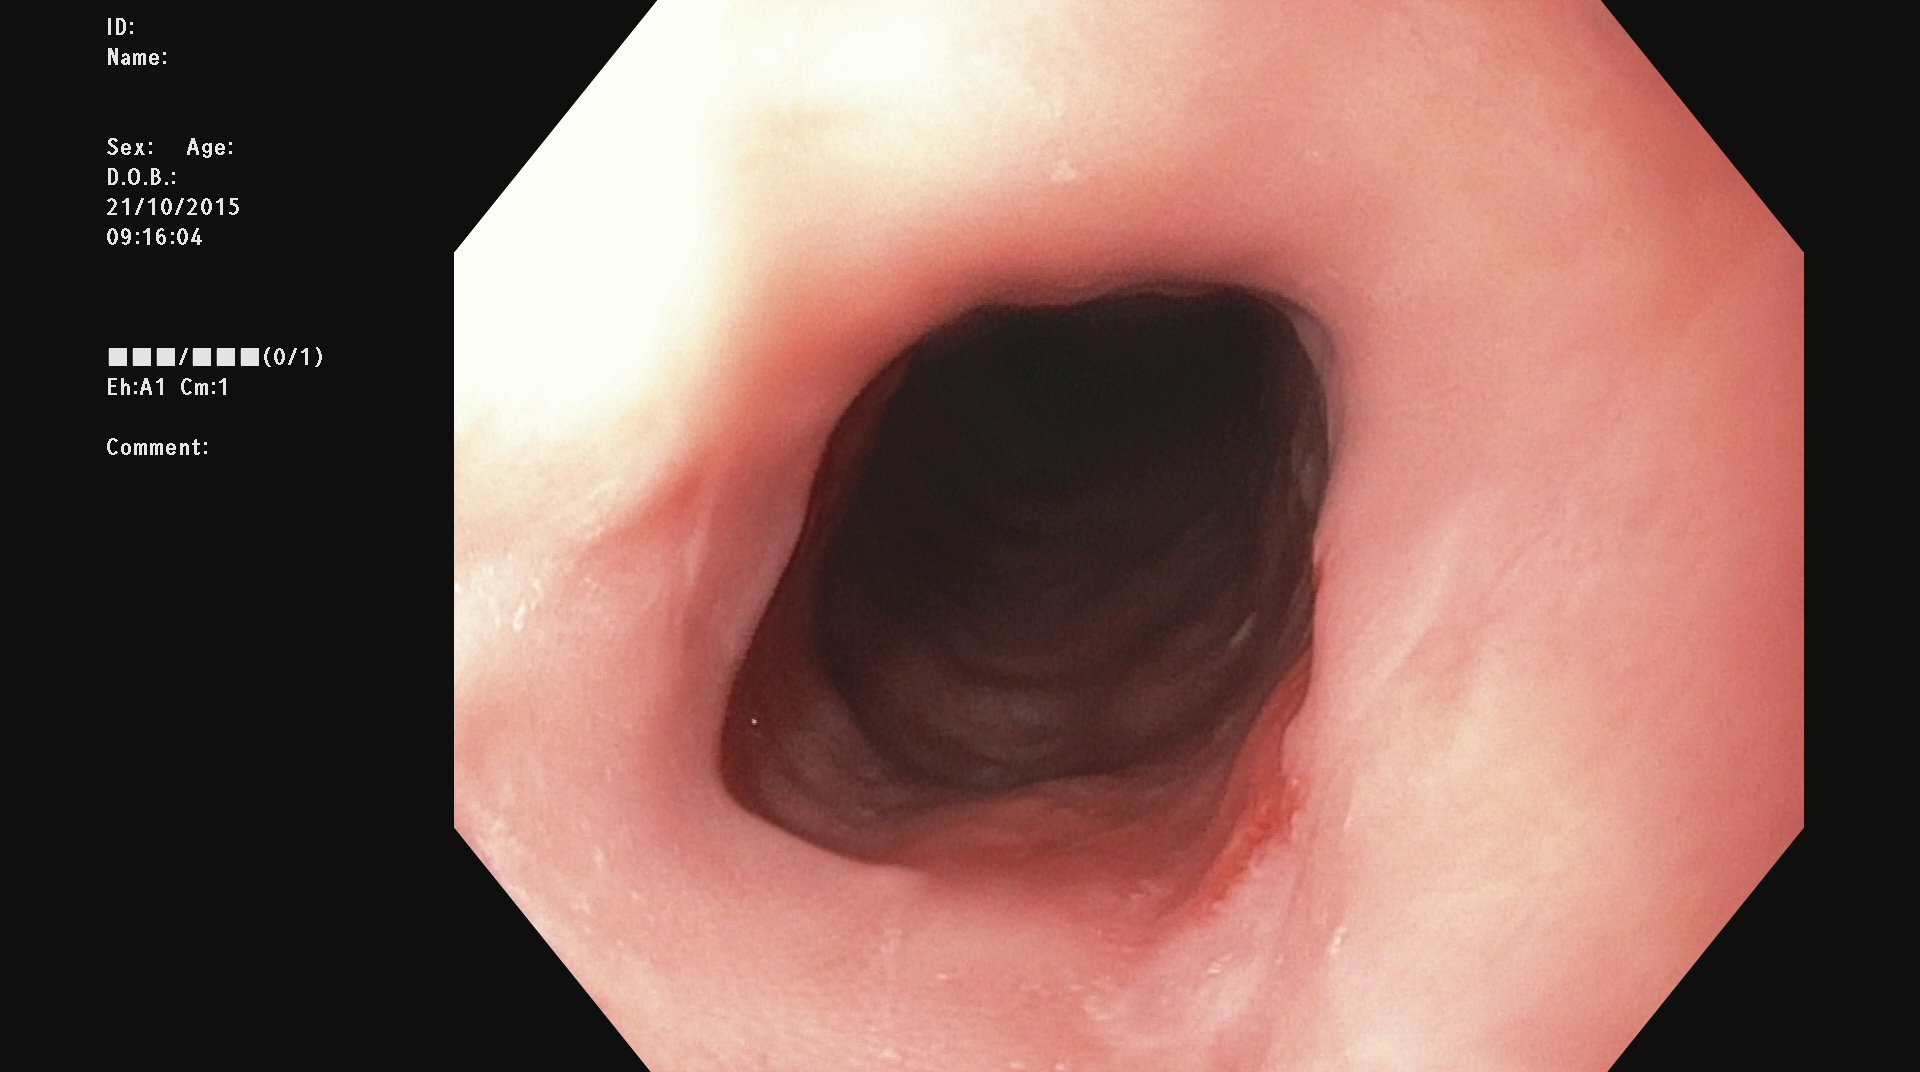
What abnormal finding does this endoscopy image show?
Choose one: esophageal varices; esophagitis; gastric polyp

esophagitis